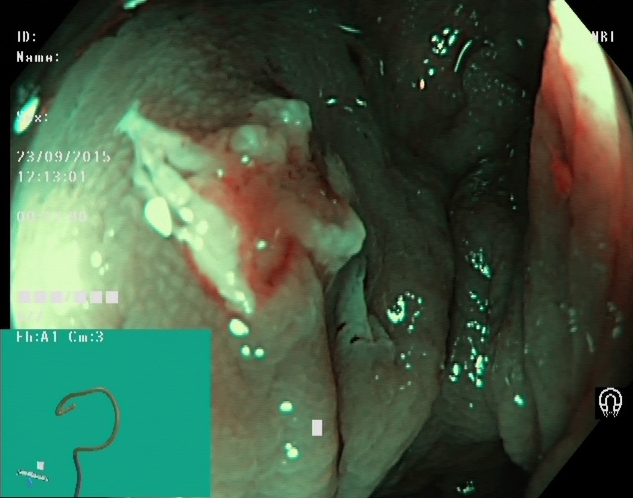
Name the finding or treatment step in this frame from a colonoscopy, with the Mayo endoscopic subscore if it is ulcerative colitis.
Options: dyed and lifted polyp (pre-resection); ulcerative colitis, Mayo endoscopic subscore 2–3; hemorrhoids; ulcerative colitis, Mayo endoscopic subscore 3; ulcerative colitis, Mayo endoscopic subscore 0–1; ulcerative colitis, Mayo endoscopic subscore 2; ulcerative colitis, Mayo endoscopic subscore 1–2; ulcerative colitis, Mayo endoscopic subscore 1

dyed and lifted polyp (pre-resection)